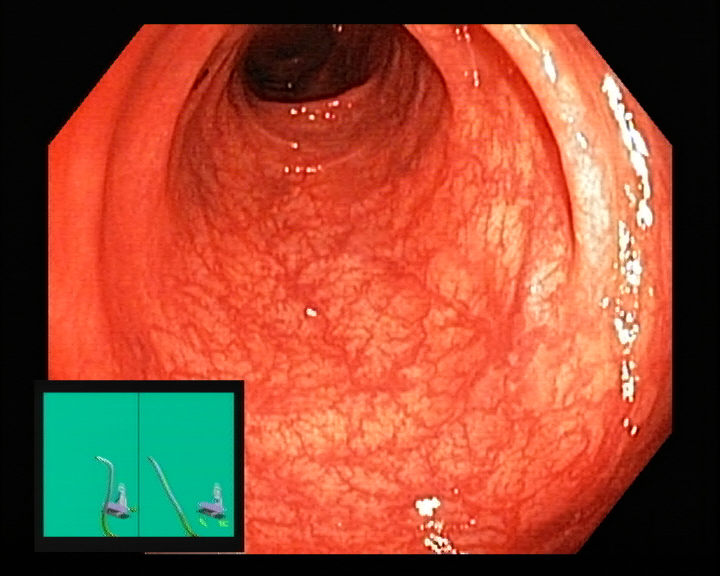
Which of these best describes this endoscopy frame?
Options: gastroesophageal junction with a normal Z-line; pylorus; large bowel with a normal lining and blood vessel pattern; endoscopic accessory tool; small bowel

large bowel with a normal lining and blood vessel pattern